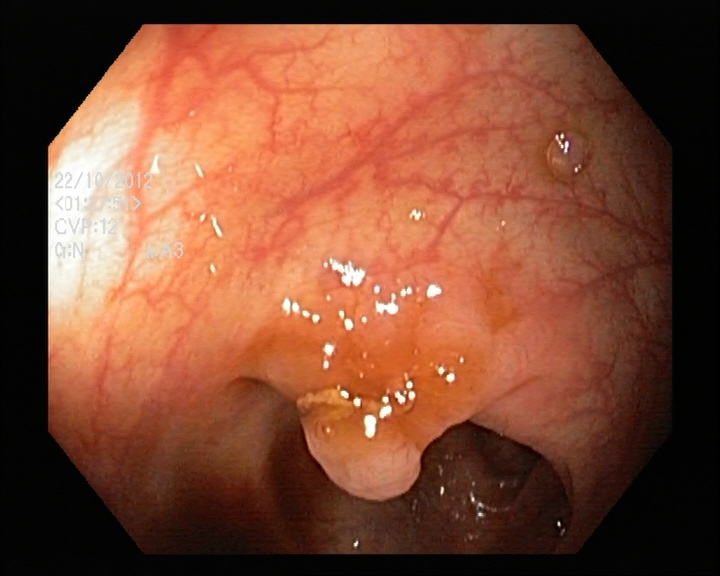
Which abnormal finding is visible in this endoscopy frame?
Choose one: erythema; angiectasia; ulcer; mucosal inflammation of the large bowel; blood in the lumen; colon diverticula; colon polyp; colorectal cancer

colon polyp